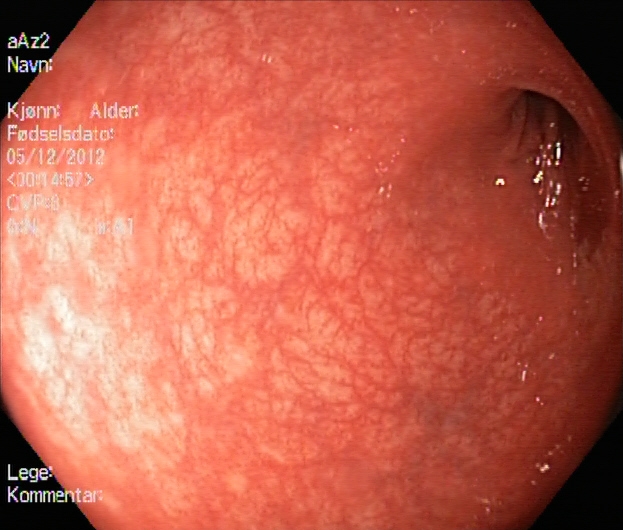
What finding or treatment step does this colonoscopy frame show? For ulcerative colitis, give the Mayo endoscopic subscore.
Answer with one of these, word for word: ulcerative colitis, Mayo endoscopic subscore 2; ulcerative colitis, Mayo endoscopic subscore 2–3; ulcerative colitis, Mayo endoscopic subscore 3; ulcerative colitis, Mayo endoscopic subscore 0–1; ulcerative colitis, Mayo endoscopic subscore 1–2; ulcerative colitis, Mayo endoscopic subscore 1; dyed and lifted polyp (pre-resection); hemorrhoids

ulcerative colitis, Mayo endoscopic subscore 1